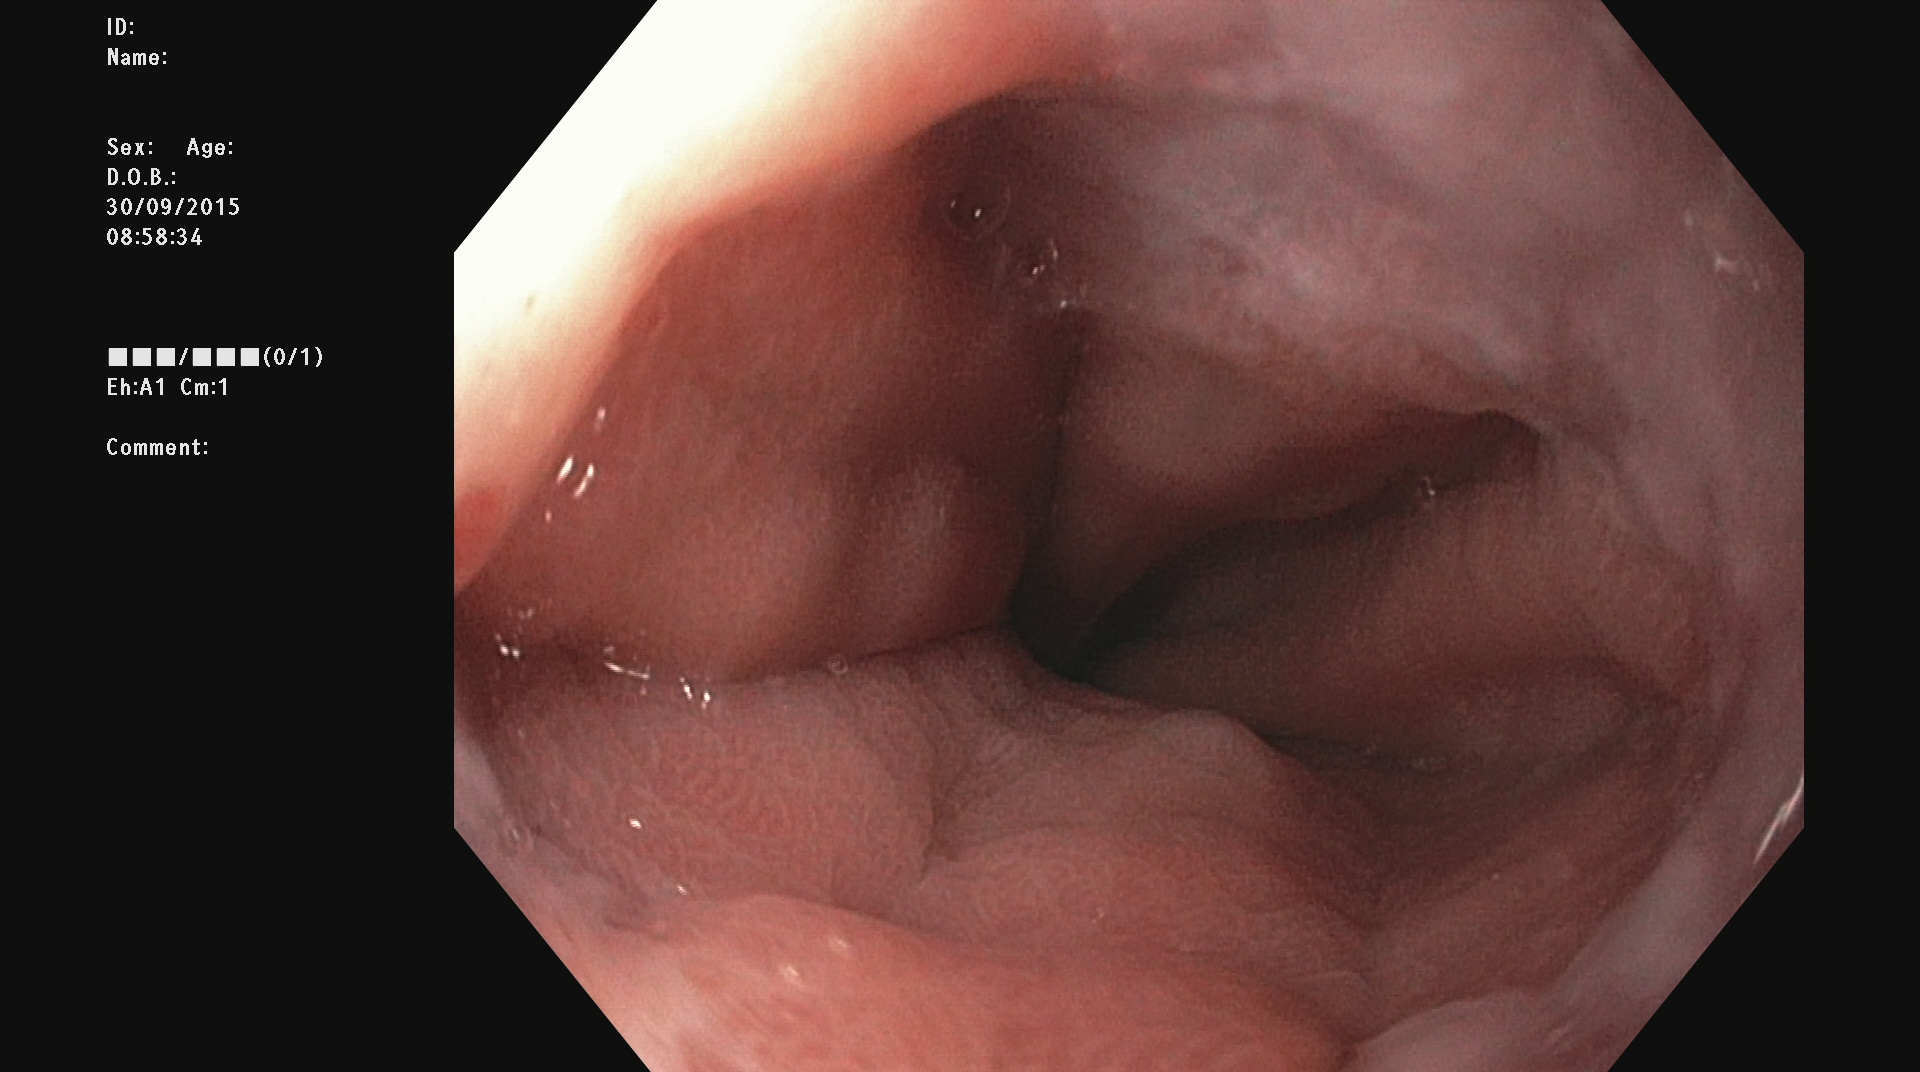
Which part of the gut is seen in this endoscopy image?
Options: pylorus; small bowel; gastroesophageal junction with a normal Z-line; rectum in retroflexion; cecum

gastroesophageal junction with a normal Z-line